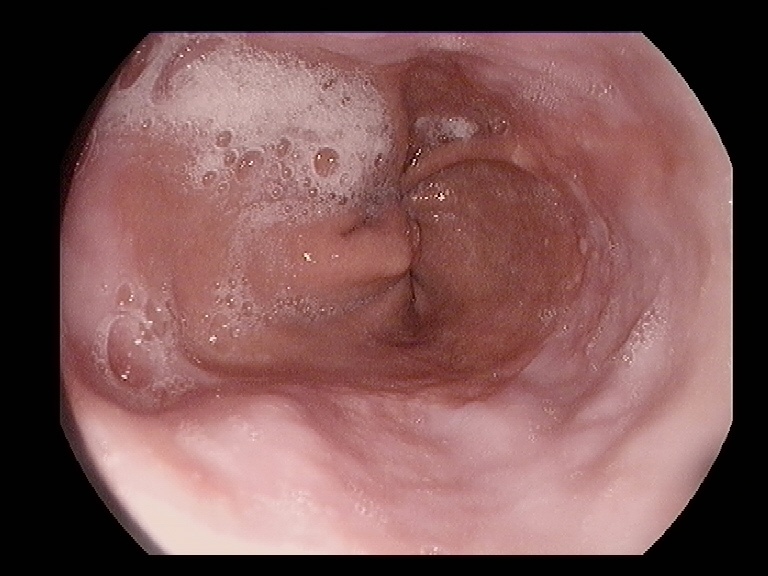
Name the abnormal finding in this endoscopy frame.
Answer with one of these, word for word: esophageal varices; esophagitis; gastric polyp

esophagitis